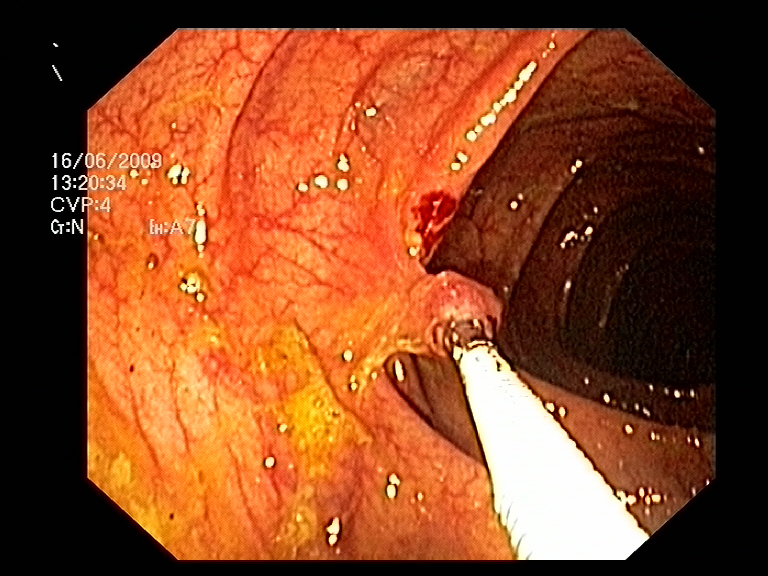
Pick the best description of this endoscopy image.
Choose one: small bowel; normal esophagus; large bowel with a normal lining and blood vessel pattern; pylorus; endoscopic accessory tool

endoscopic accessory tool